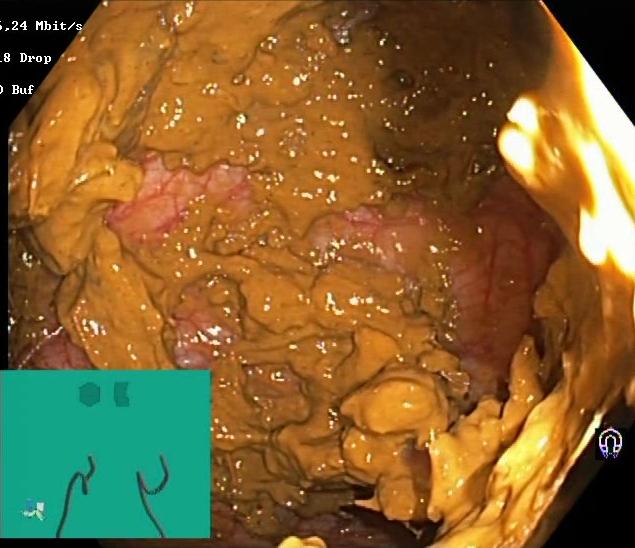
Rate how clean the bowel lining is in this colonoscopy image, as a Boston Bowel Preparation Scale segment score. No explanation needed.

Boston Bowel Preparation Scale score 0–1 (inadequate preparation)